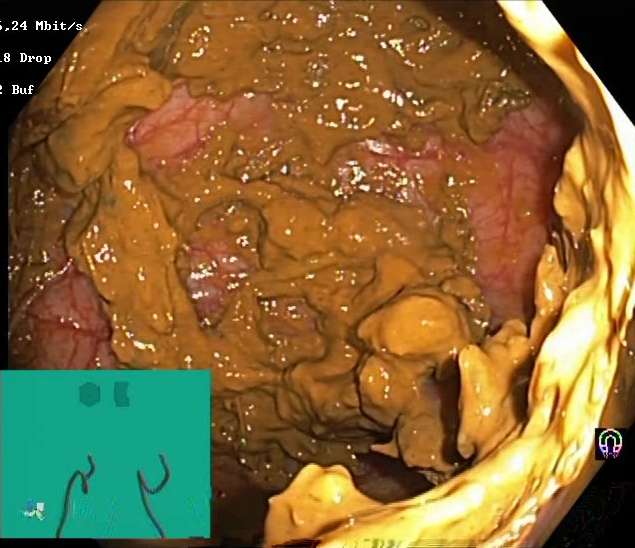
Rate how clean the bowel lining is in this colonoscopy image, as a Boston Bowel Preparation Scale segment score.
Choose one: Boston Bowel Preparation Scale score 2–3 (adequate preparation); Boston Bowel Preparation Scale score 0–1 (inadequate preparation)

Boston Bowel Preparation Scale score 0–1 (inadequate preparation)